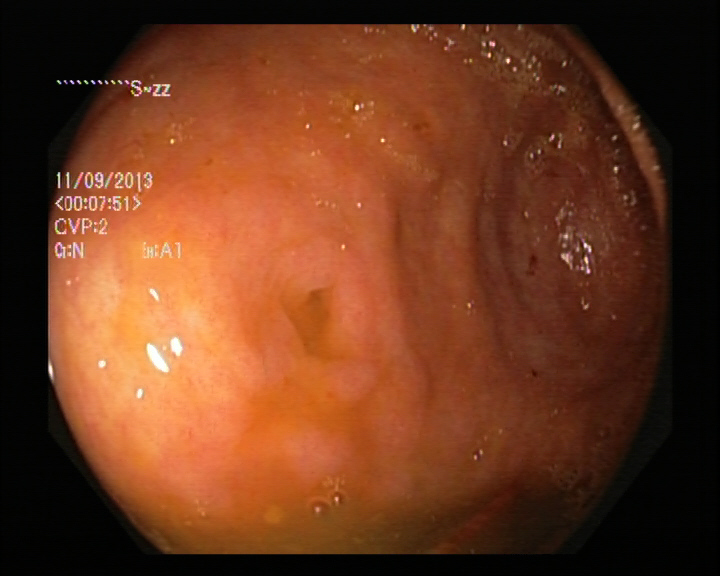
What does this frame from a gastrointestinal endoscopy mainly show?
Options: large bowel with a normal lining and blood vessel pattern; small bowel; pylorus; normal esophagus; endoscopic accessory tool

large bowel with a normal lining and blood vessel pattern